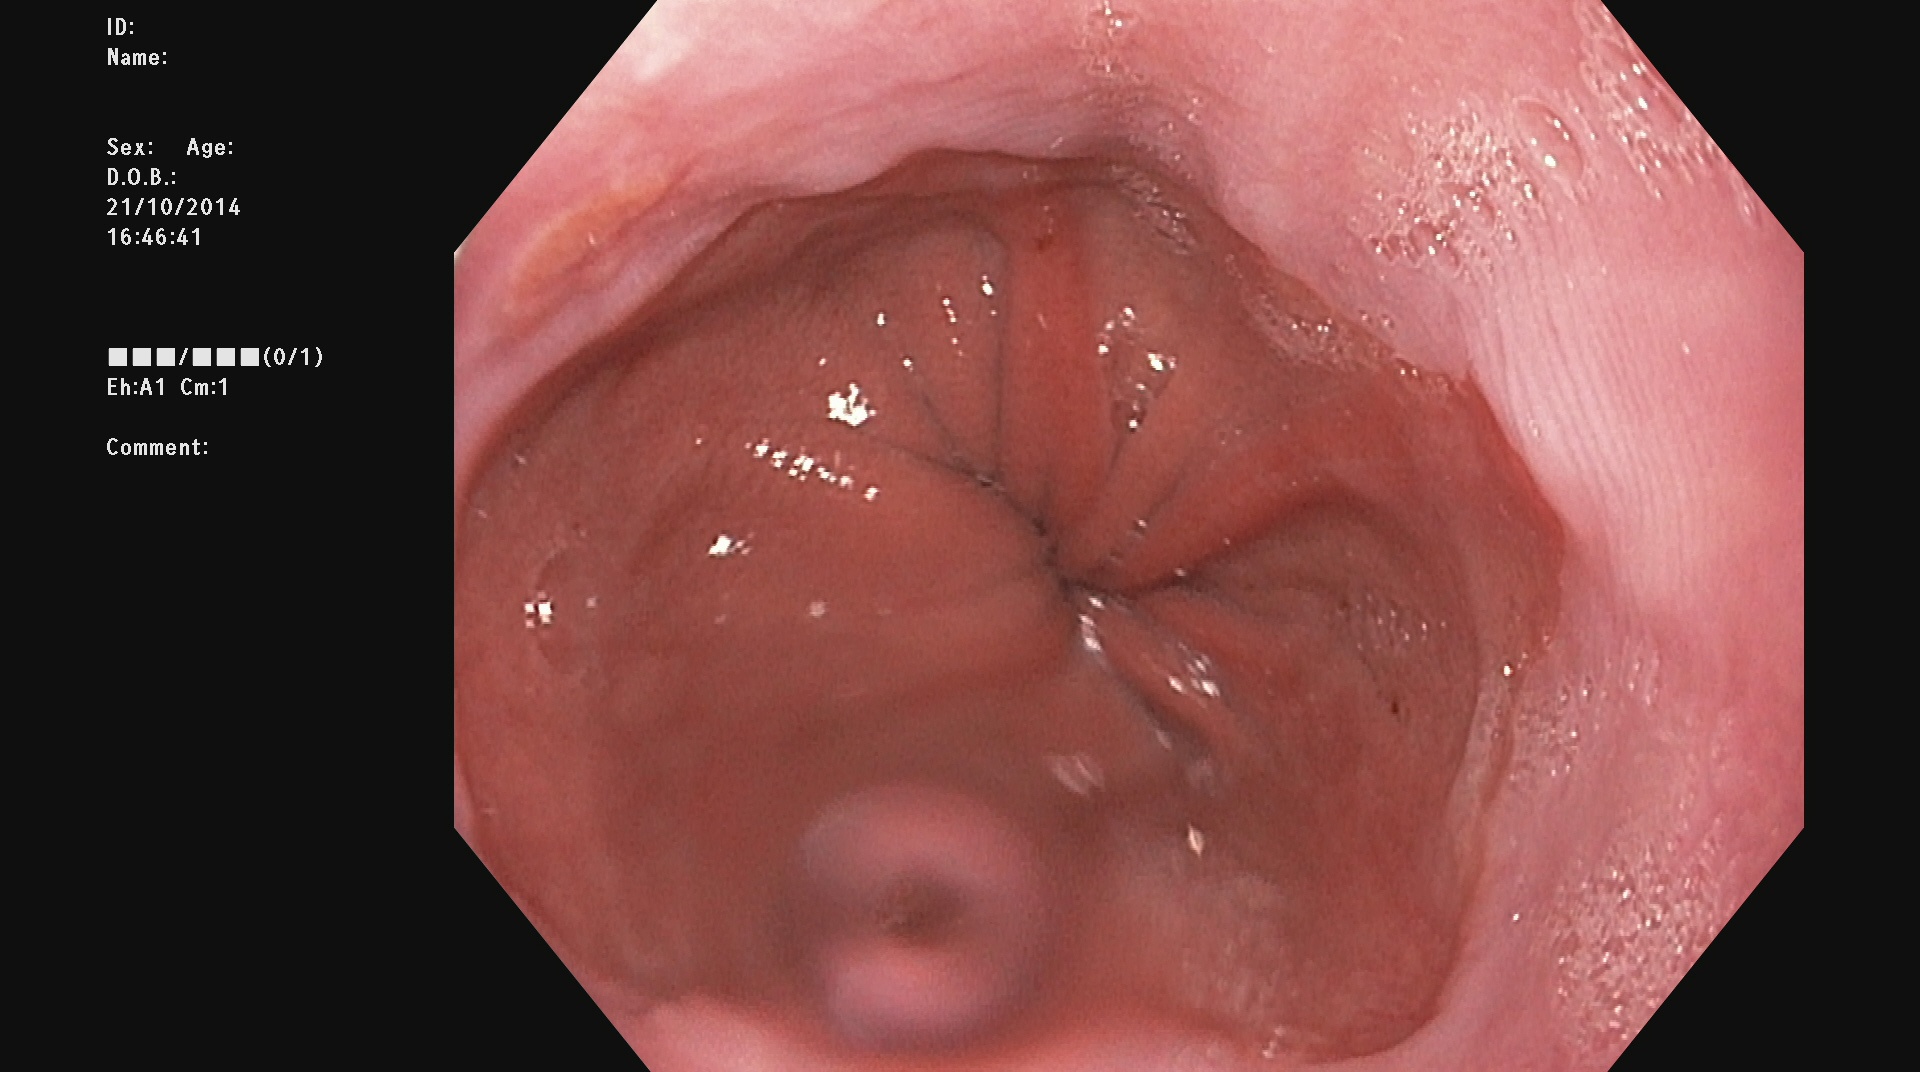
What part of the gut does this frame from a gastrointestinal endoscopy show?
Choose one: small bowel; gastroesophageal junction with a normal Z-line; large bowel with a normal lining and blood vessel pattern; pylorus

gastroesophageal junction with a normal Z-line